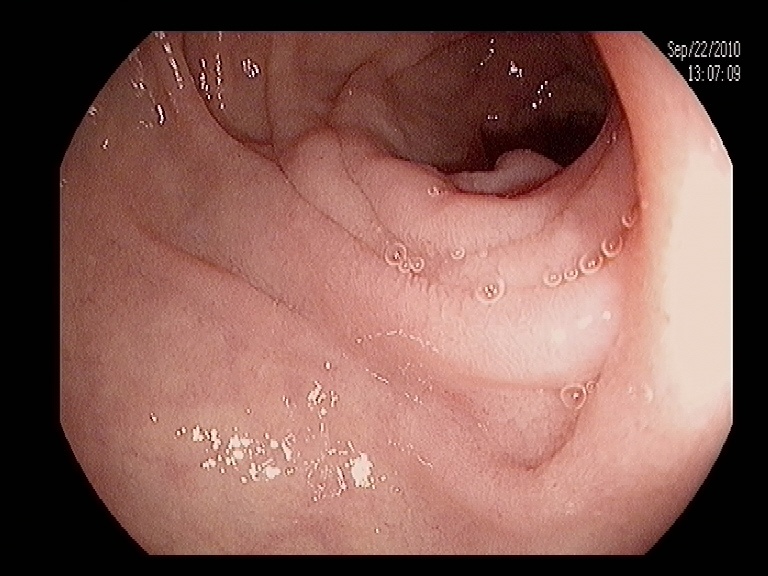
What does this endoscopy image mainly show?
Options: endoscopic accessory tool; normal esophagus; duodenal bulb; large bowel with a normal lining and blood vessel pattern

duodenal bulb